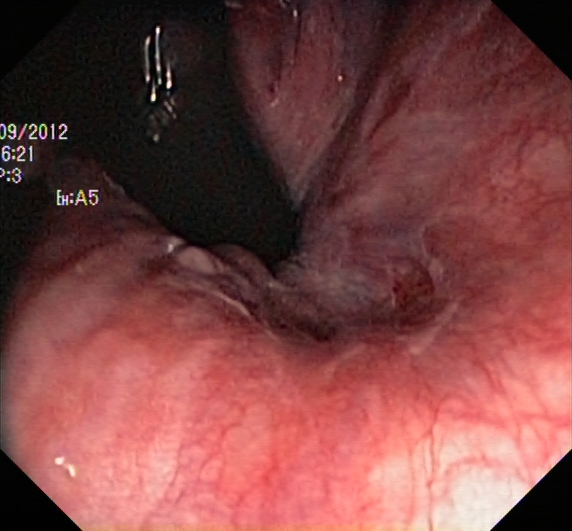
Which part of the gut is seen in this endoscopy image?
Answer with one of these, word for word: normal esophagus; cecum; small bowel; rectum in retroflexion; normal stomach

rectum in retroflexion